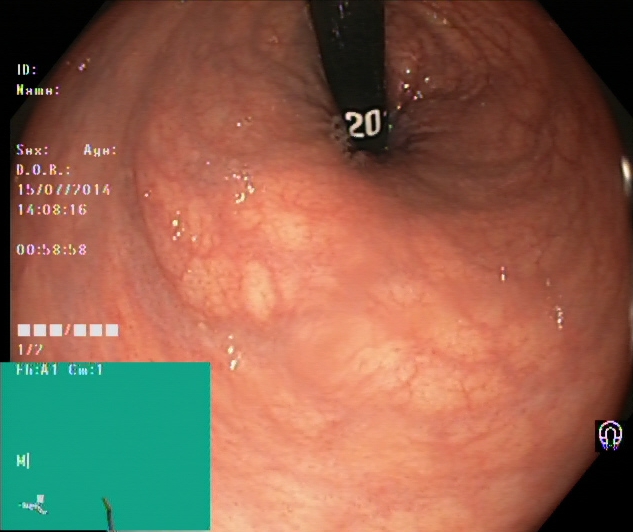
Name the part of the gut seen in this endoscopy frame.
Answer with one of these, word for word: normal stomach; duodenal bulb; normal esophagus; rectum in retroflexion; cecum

rectum in retroflexion